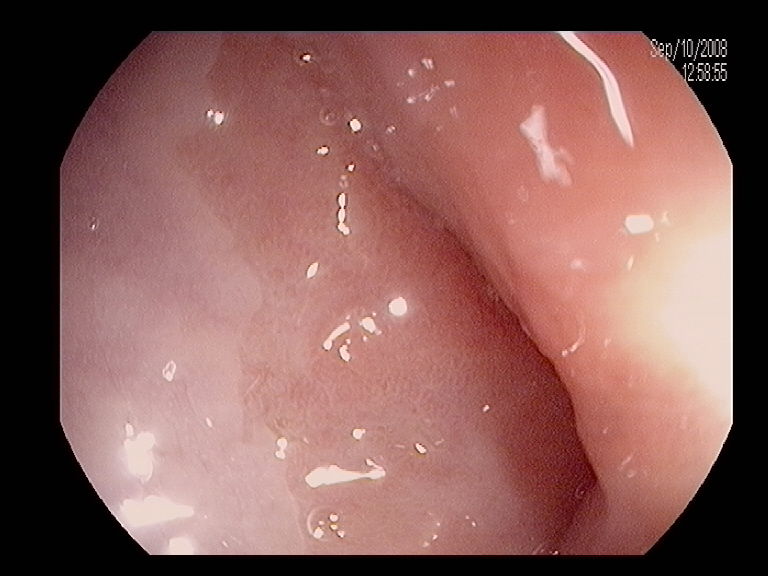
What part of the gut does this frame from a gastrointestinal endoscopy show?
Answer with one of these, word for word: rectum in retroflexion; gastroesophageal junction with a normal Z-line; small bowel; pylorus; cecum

gastroesophageal junction with a normal Z-line